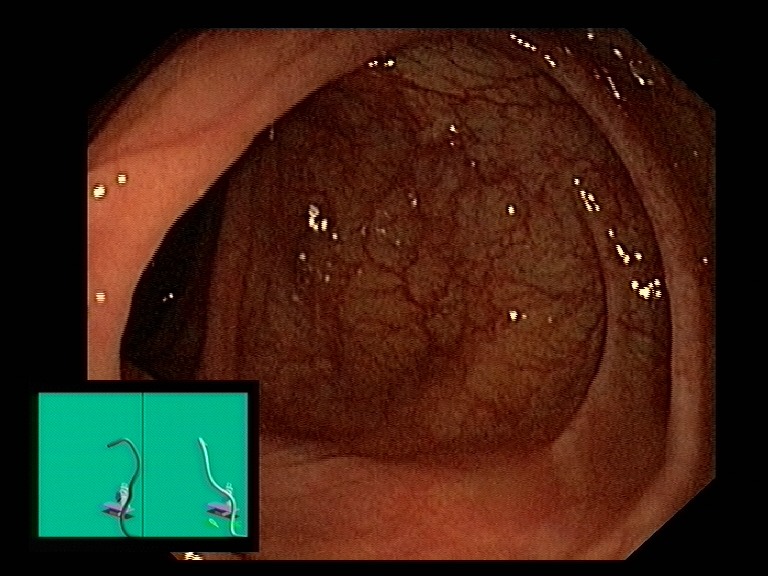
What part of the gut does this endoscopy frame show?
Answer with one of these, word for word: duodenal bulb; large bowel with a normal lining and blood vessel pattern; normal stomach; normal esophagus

large bowel with a normal lining and blood vessel pattern